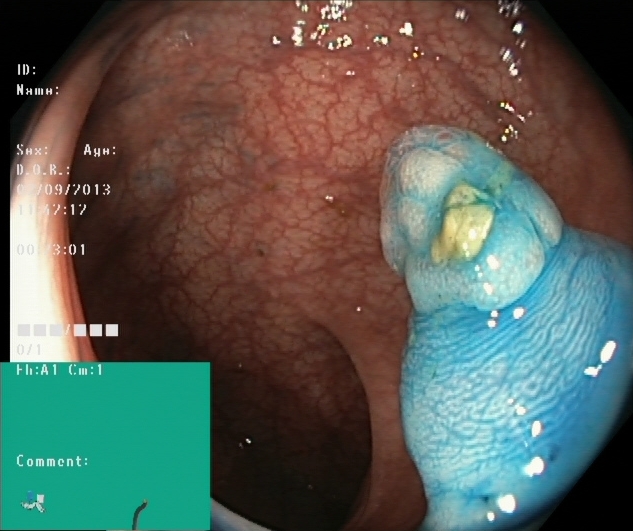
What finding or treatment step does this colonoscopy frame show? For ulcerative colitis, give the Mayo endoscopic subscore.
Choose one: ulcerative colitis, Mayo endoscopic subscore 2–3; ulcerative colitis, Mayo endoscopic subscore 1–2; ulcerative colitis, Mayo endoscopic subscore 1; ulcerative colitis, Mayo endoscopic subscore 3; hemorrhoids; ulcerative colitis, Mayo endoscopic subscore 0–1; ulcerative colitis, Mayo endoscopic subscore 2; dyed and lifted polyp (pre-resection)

dyed and lifted polyp (pre-resection)